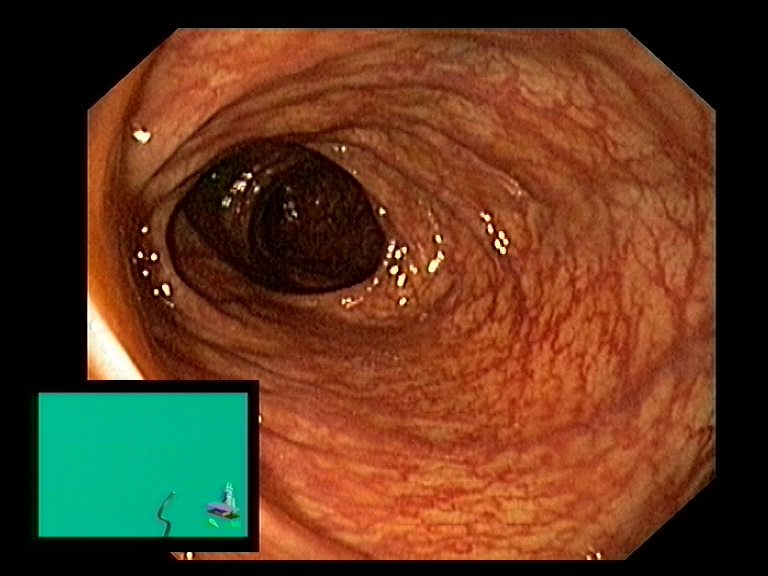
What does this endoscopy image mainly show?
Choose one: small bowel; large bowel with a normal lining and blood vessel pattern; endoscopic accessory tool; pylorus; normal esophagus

large bowel with a normal lining and blood vessel pattern